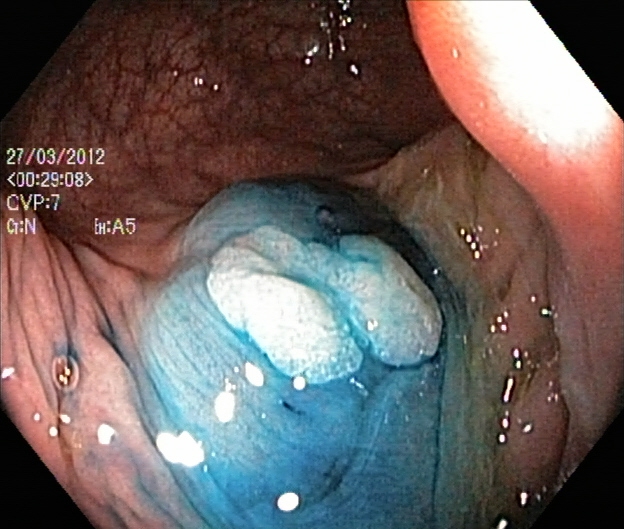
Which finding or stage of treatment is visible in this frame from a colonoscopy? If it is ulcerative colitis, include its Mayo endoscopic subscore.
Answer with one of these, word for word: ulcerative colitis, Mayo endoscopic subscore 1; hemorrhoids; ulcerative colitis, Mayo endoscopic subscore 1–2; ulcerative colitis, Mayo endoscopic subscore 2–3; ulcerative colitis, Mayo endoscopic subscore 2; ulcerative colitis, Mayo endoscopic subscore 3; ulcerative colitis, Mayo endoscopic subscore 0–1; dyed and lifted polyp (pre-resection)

dyed and lifted polyp (pre-resection)